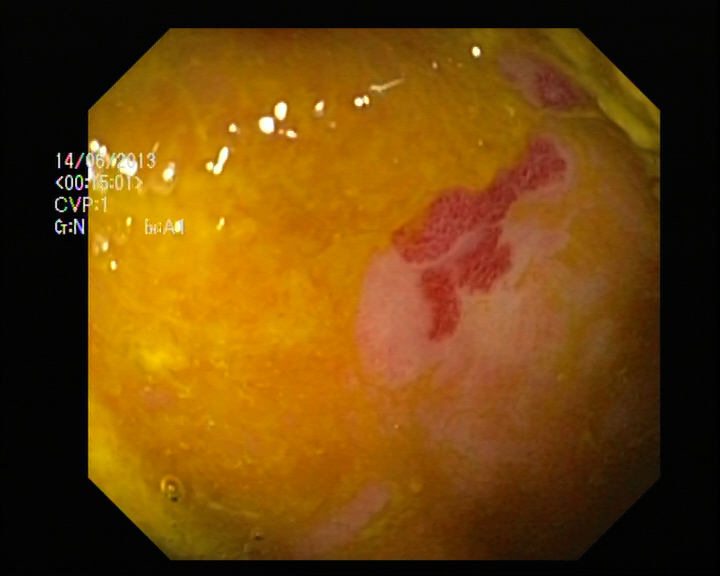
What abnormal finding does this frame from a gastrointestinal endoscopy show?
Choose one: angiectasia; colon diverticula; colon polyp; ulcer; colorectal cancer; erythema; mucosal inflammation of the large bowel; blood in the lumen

angiectasia